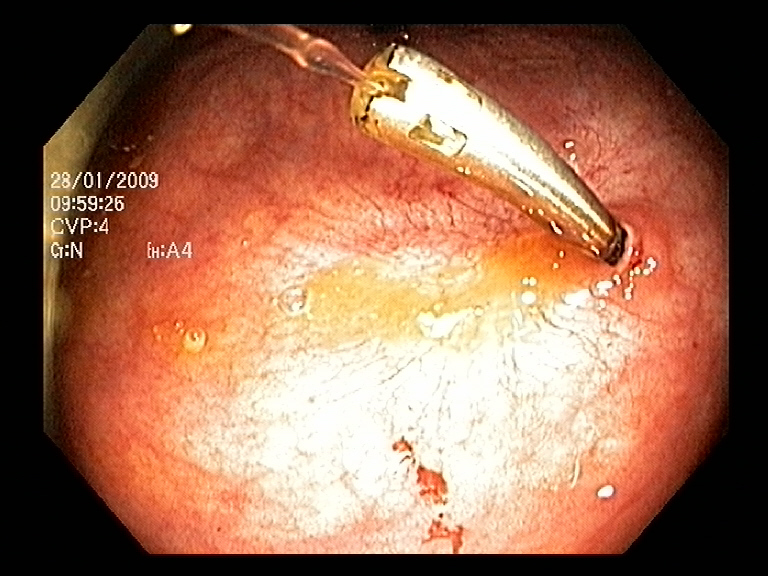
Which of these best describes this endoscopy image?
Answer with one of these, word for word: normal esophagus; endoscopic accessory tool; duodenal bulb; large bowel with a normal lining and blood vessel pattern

endoscopic accessory tool